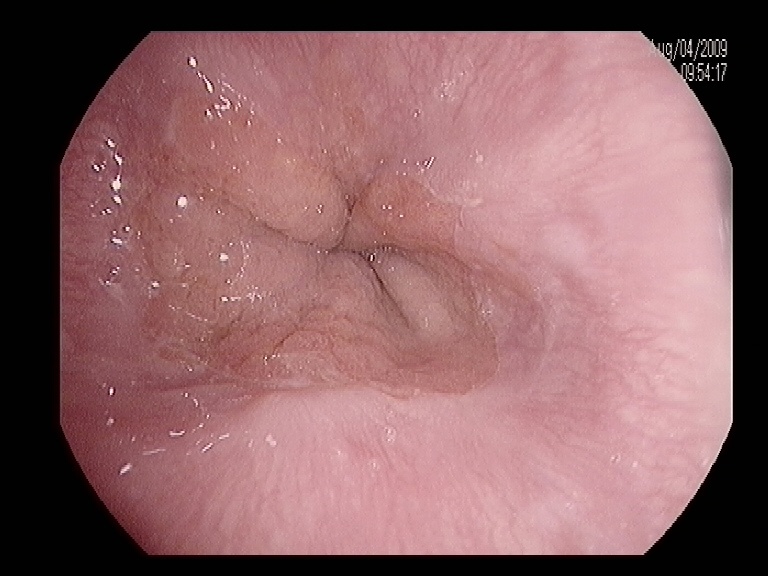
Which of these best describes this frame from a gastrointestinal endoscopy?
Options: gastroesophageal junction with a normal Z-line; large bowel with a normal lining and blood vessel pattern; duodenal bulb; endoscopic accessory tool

gastroesophageal junction with a normal Z-line